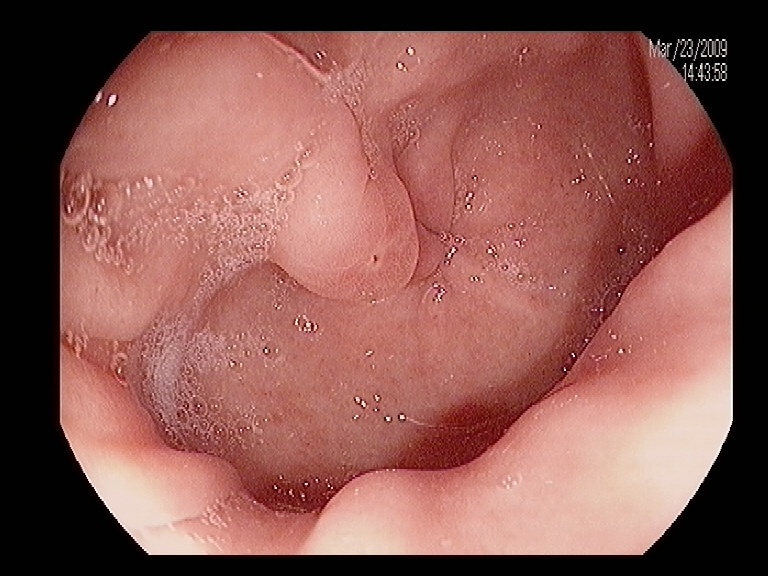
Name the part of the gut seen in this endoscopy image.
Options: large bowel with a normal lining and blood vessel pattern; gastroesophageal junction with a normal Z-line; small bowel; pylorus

pylorus